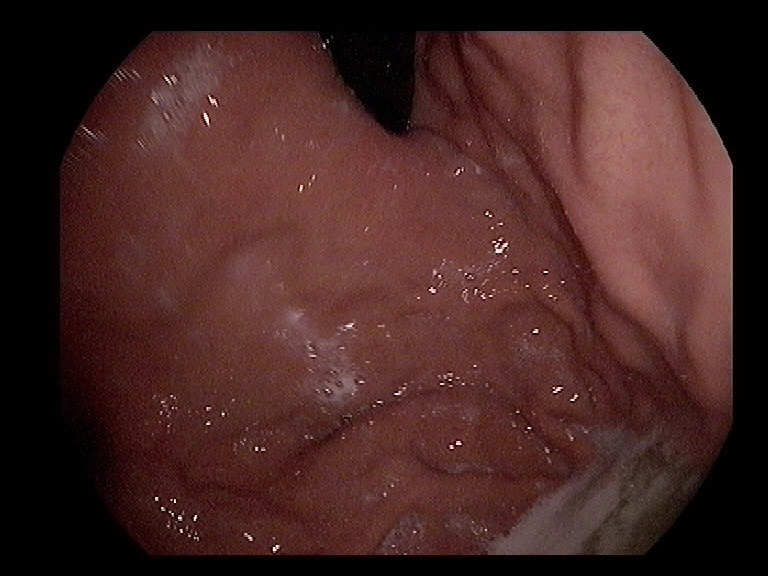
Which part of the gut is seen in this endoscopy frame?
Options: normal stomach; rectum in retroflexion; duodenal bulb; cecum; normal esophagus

normal stomach